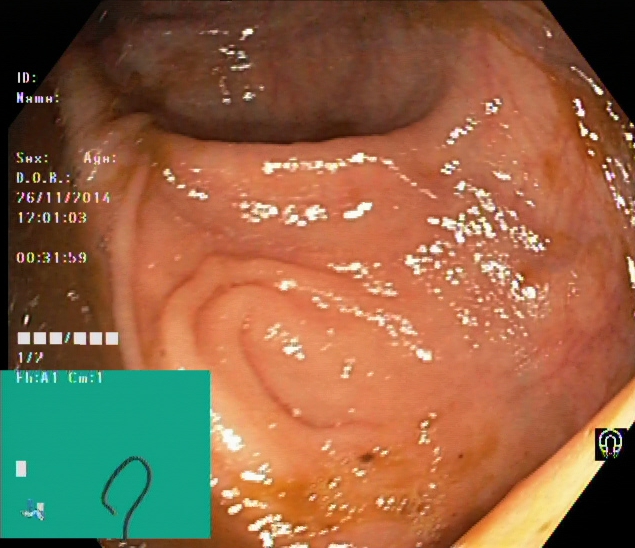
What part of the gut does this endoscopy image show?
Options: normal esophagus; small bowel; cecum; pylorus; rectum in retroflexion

cecum